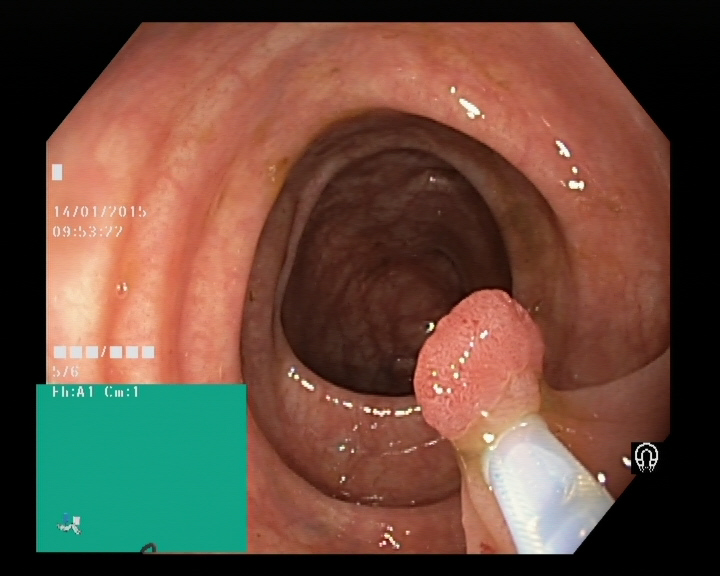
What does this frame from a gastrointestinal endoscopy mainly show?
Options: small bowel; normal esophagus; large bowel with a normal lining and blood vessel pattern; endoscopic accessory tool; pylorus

endoscopic accessory tool